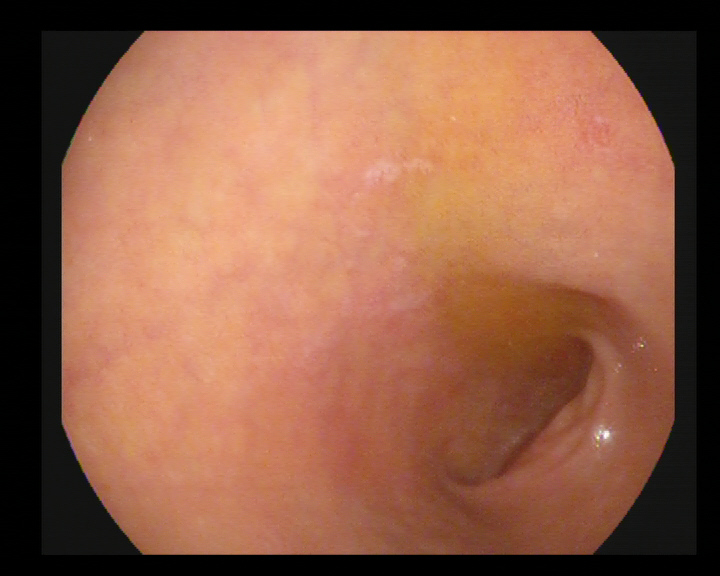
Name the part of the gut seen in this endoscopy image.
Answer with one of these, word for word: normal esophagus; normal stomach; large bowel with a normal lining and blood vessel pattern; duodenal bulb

duodenal bulb